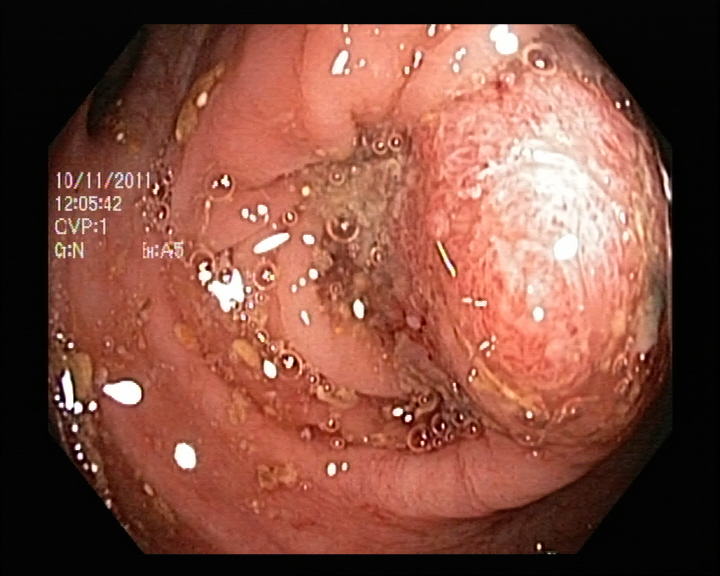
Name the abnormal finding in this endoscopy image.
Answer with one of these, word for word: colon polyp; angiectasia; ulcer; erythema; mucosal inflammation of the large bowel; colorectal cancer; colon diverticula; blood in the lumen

colon polyp